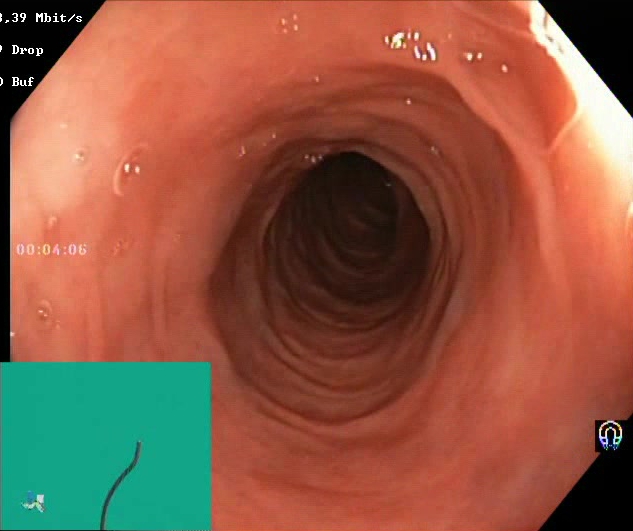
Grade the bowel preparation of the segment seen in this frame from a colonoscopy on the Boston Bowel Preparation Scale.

Boston Bowel Preparation Scale score 2–3 (adequate preparation)